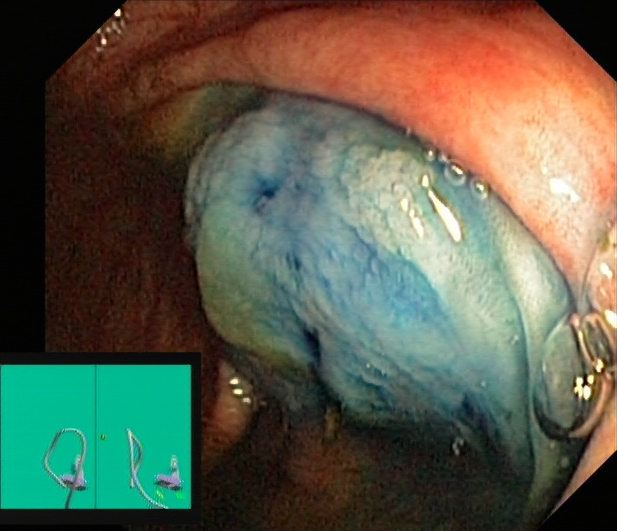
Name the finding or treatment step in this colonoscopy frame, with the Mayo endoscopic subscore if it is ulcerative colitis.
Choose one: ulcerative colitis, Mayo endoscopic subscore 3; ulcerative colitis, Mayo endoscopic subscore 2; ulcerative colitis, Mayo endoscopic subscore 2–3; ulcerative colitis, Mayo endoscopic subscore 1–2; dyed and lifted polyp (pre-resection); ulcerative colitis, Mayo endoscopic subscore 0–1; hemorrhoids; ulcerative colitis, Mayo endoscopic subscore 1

dyed and lifted polyp (pre-resection)